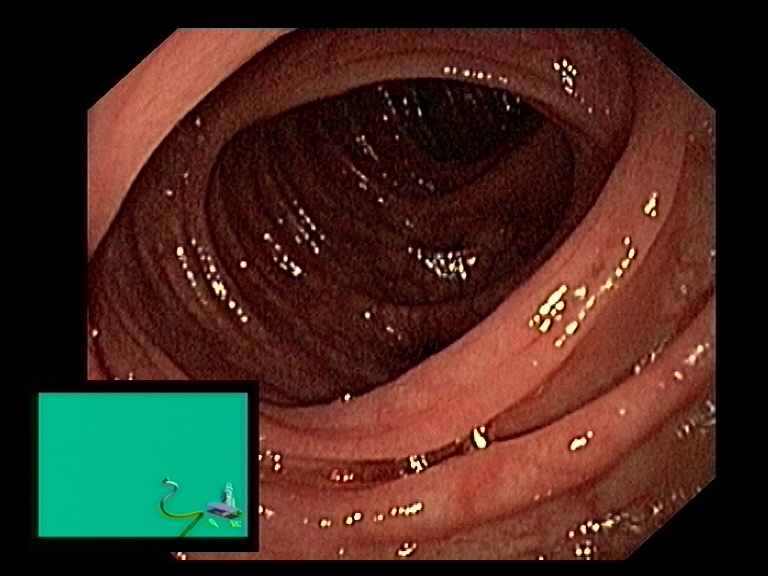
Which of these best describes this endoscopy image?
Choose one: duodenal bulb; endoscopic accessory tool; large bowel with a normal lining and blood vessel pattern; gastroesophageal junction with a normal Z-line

large bowel with a normal lining and blood vessel pattern